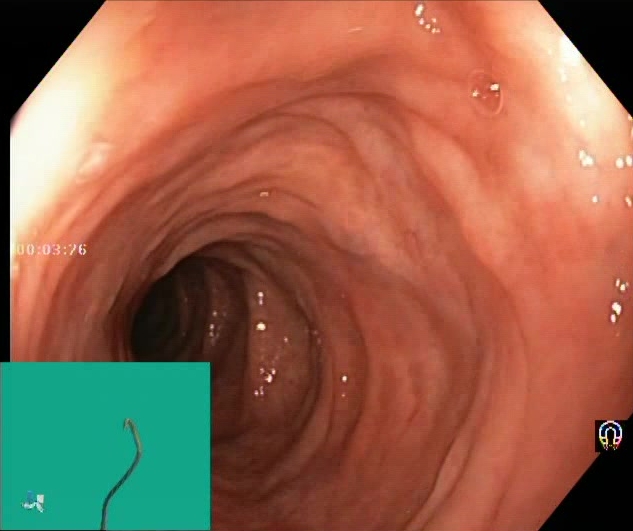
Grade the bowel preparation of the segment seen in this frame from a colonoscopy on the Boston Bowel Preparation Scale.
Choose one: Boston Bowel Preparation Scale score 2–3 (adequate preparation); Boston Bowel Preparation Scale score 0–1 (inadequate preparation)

Boston Bowel Preparation Scale score 2–3 (adequate preparation)